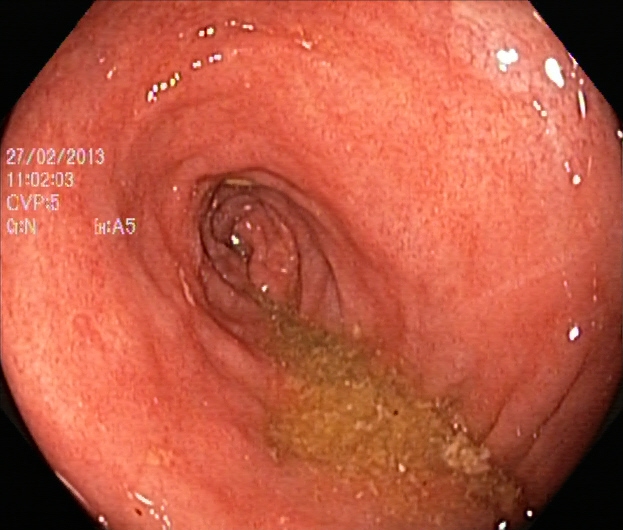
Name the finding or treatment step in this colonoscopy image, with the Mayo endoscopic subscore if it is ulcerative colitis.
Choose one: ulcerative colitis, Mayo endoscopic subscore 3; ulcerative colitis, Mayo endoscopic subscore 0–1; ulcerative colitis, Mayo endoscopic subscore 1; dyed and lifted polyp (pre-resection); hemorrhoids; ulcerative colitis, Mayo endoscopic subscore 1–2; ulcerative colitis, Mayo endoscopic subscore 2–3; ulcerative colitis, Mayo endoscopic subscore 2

ulcerative colitis, Mayo endoscopic subscore 2